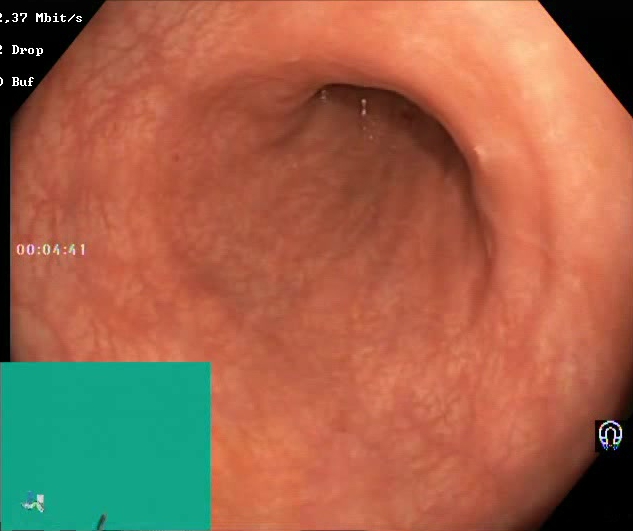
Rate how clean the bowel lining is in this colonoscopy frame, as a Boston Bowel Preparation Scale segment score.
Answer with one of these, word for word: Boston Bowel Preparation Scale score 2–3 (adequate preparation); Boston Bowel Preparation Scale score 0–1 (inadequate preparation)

Boston Bowel Preparation Scale score 2–3 (adequate preparation)